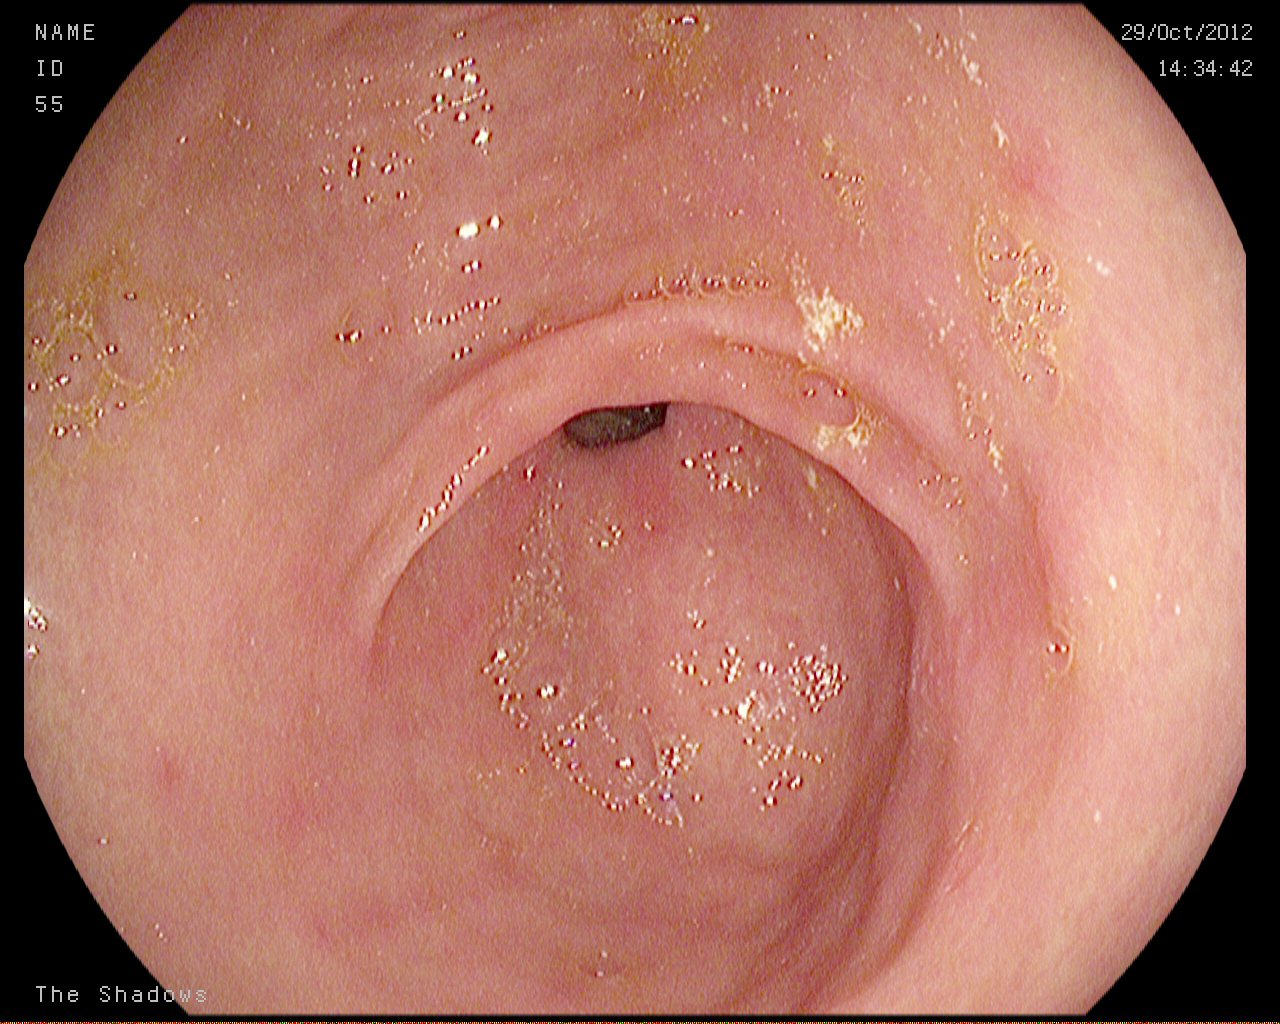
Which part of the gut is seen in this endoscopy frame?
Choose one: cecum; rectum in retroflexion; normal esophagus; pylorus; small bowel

pylorus